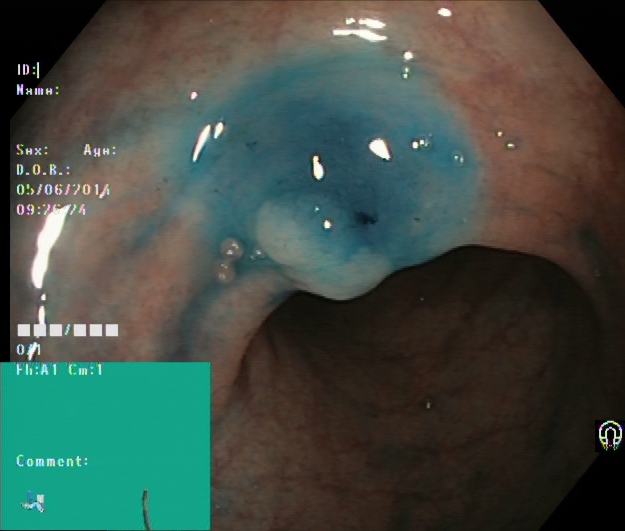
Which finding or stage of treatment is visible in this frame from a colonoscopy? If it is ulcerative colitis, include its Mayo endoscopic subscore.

dyed and lifted polyp (pre-resection)